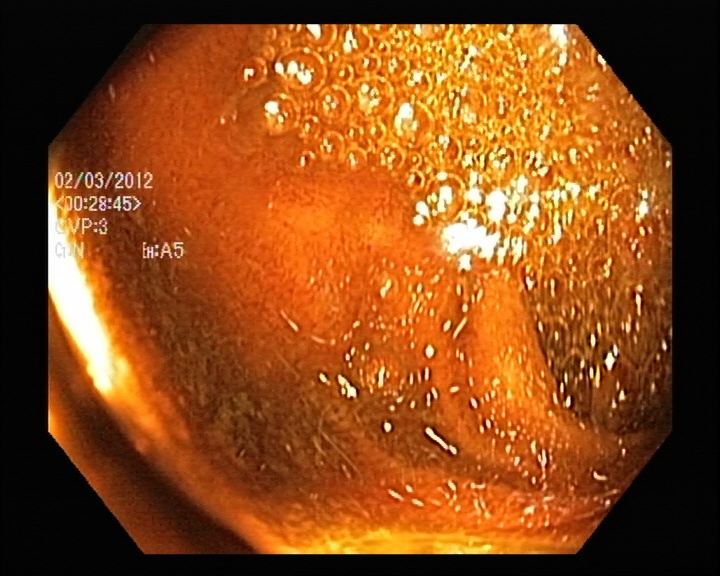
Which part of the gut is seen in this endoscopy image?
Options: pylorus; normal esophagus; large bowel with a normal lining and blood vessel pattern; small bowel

large bowel with a normal lining and blood vessel pattern